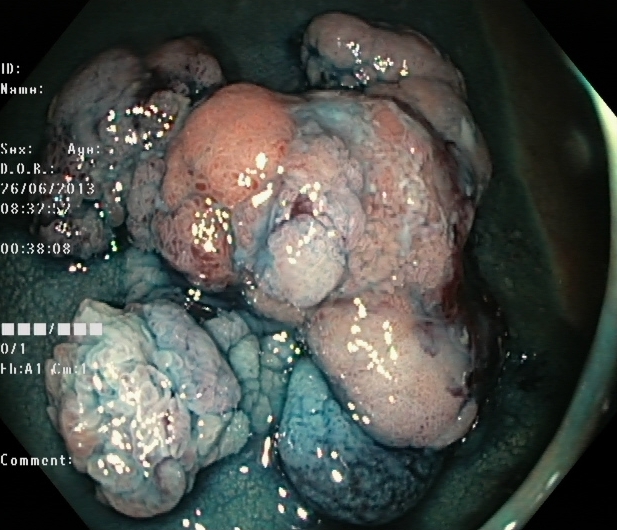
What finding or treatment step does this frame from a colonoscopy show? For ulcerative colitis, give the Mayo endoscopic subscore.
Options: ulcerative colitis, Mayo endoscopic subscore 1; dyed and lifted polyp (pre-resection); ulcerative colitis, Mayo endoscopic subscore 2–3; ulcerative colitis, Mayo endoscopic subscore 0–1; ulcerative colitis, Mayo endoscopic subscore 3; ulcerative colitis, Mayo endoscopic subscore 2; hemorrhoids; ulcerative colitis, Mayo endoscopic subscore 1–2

dyed and lifted polyp (pre-resection)